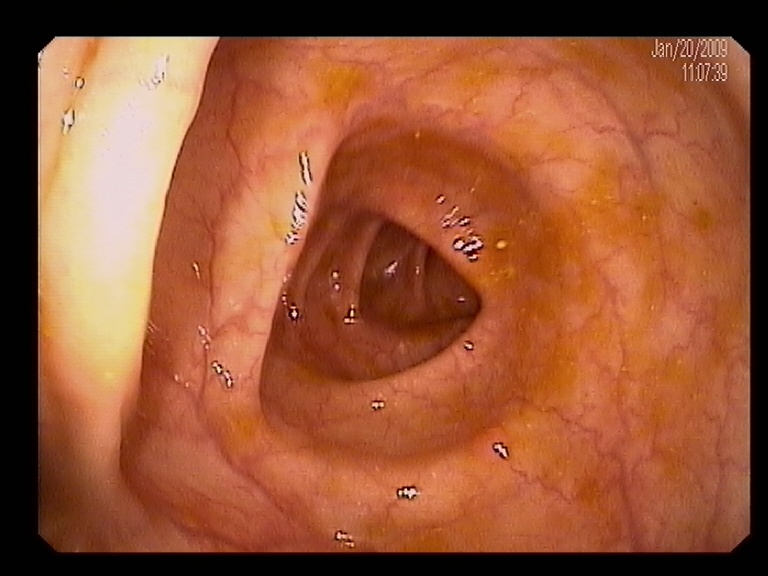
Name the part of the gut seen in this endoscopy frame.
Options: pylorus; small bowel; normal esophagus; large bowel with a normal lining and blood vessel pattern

large bowel with a normal lining and blood vessel pattern